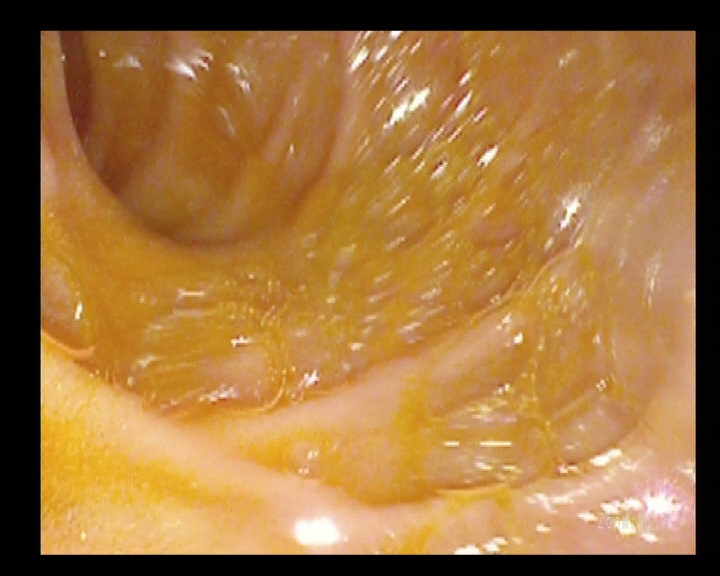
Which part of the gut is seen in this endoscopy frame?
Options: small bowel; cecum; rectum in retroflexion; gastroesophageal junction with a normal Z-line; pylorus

small bowel